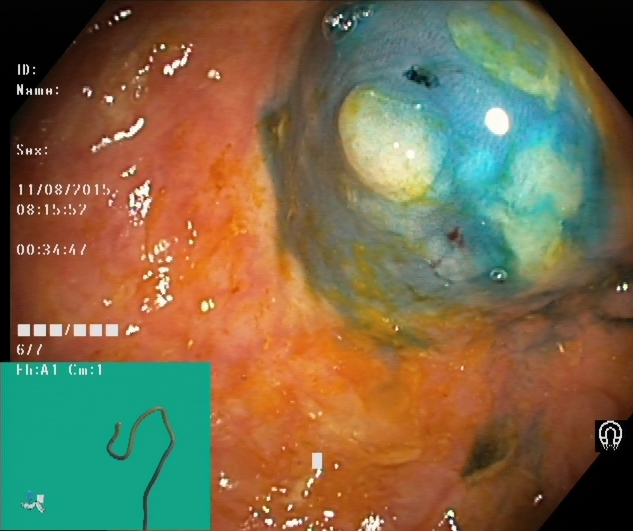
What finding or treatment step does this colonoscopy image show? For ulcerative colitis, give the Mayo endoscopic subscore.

dyed and lifted polyp (pre-resection)